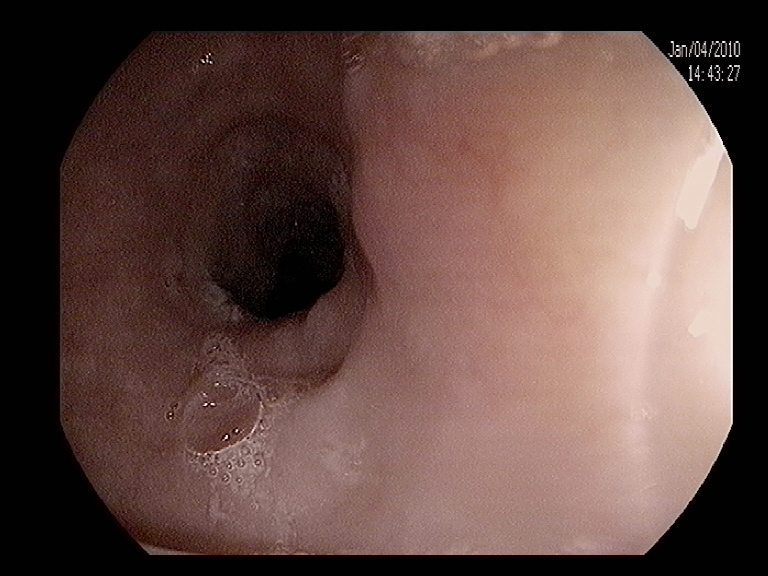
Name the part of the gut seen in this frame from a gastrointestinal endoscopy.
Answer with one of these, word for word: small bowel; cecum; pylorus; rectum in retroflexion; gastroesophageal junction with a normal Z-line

small bowel